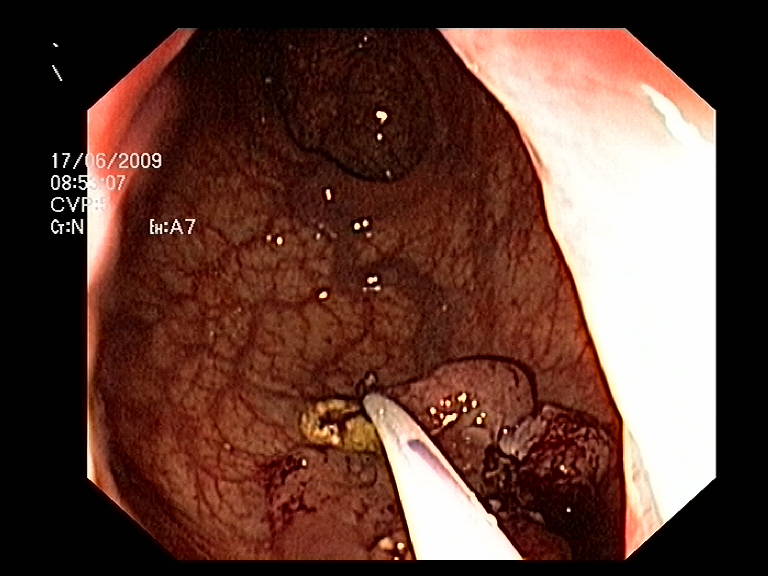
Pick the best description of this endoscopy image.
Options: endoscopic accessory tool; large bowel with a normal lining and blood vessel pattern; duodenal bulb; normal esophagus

endoscopic accessory tool